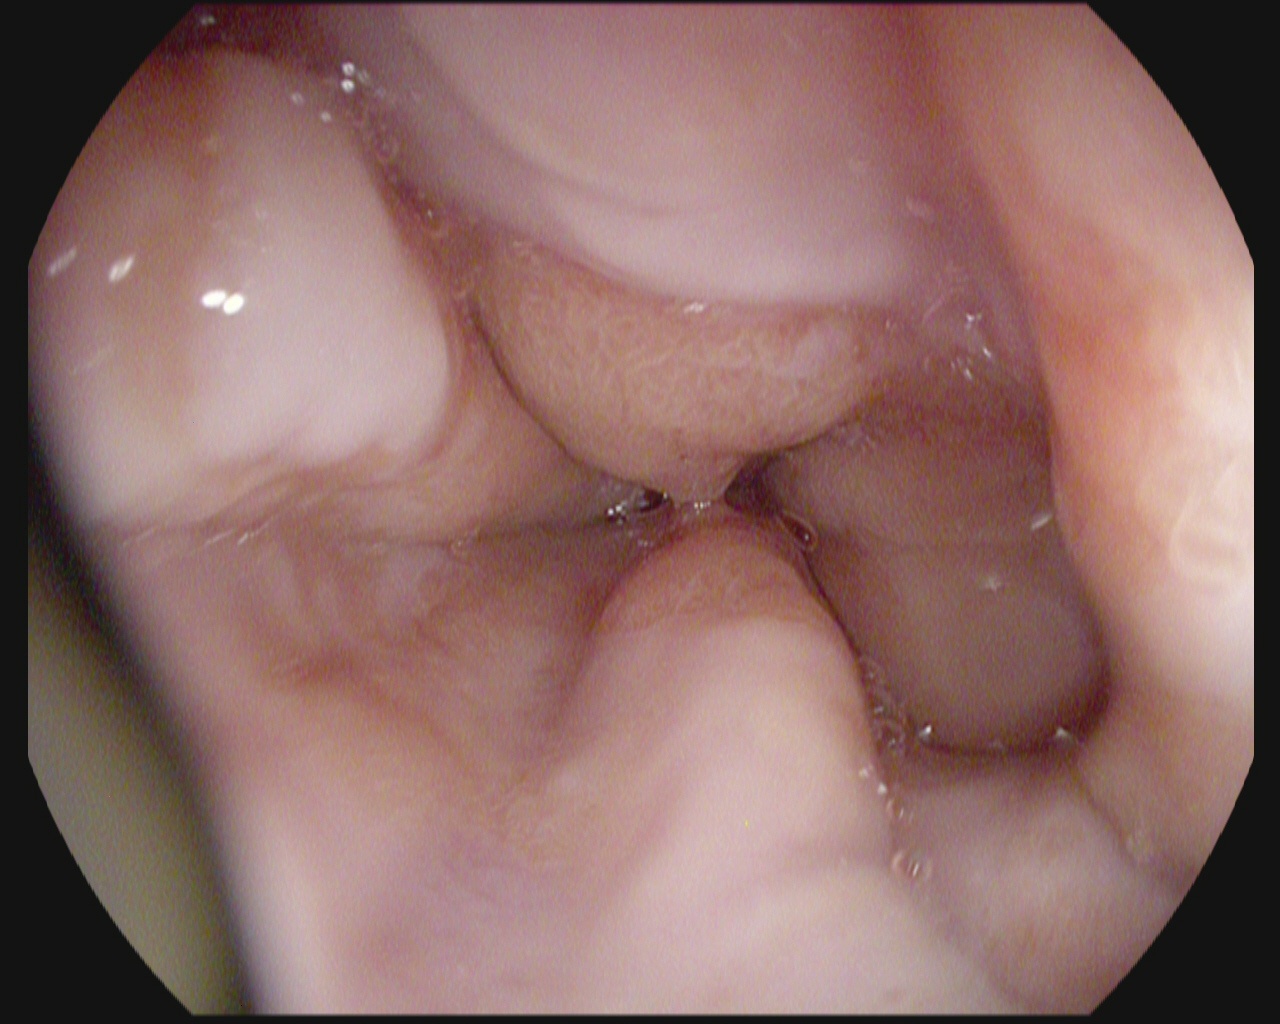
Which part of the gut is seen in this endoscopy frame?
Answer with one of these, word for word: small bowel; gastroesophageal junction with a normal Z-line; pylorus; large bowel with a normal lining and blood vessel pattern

gastroesophageal junction with a normal Z-line